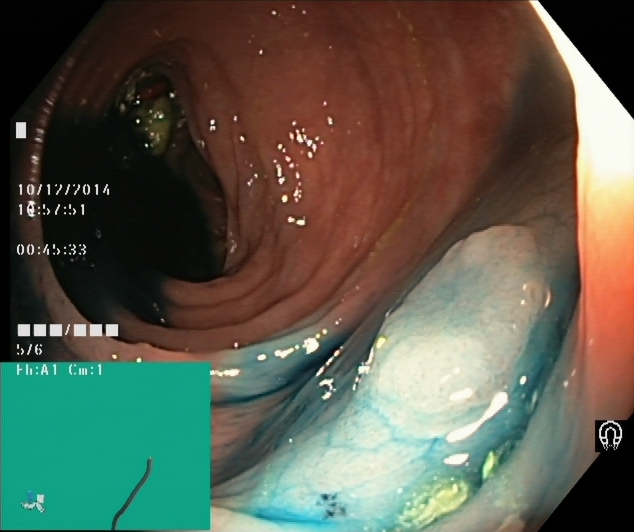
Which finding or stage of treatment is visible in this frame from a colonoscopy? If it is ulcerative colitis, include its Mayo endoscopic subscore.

dyed and lifted polyp (pre-resection)